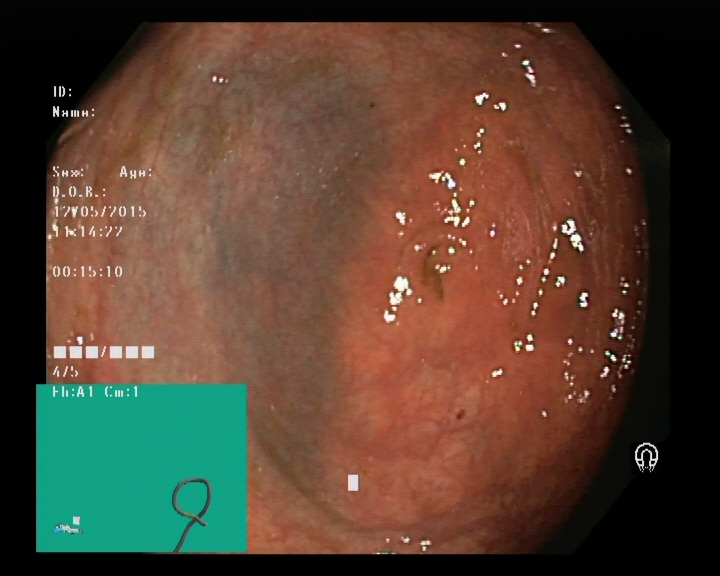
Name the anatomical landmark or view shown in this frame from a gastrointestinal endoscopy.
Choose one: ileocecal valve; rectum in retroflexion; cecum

cecum